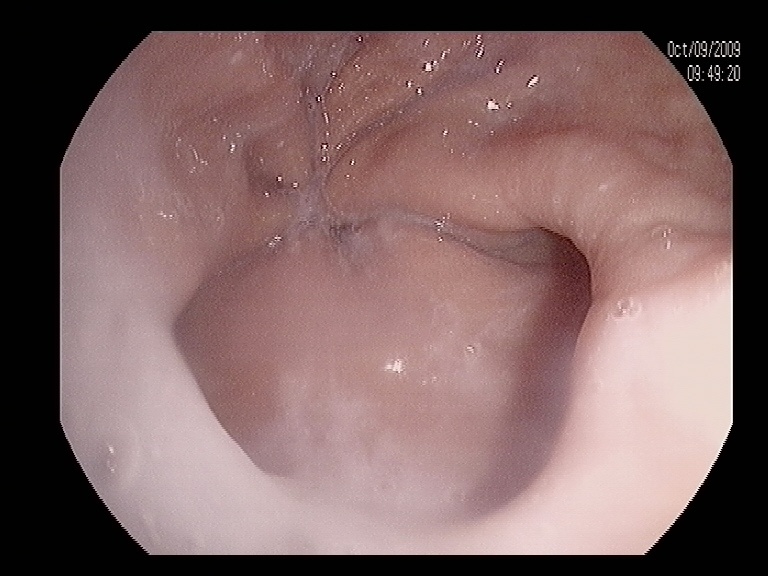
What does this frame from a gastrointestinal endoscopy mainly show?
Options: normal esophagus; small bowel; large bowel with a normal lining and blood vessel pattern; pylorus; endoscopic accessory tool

pylorus